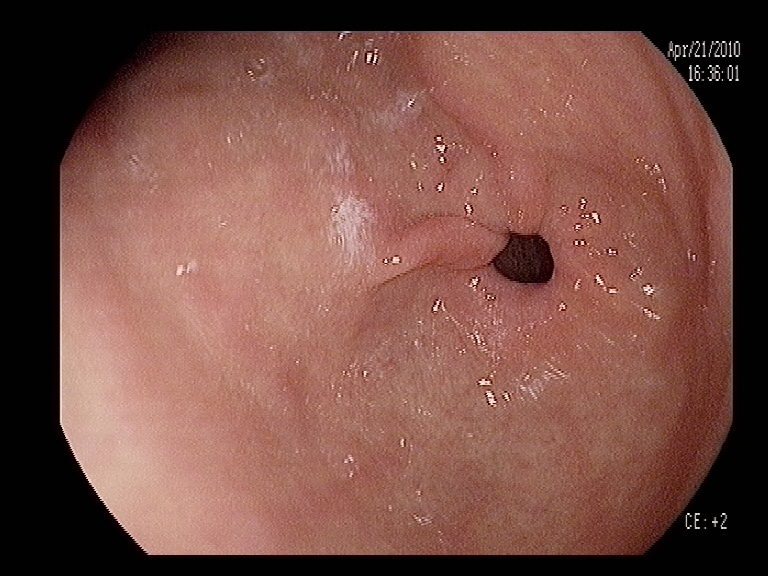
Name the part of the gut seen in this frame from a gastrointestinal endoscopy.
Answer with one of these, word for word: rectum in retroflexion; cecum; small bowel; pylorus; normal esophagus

pylorus